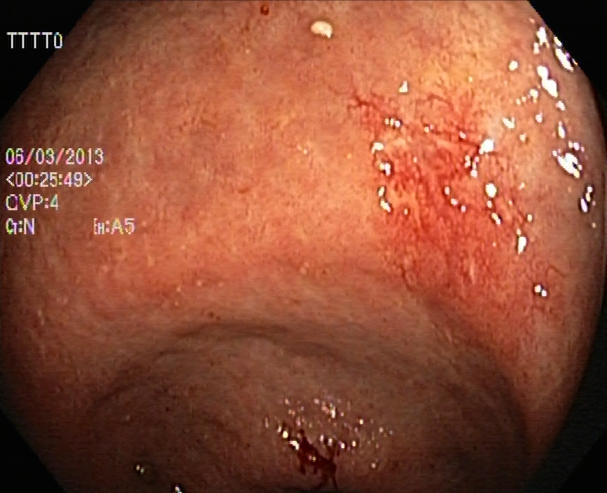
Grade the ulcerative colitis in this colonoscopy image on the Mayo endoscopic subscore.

ulcerative colitis, Mayo endoscopic subscore 1